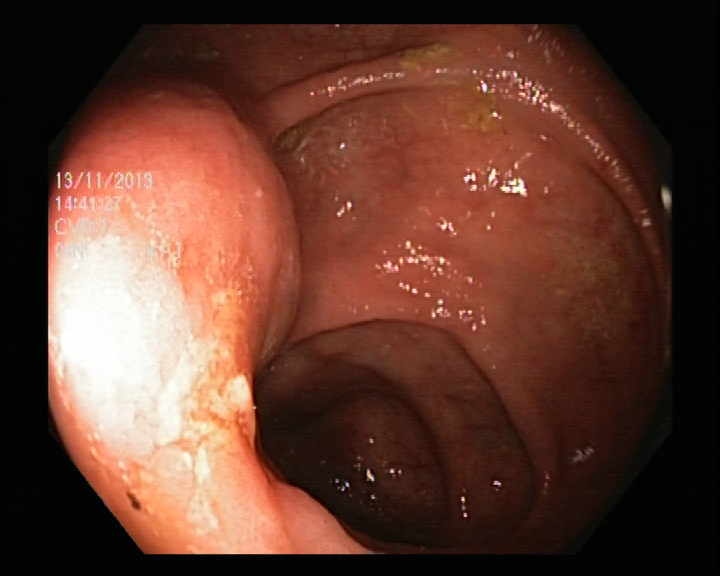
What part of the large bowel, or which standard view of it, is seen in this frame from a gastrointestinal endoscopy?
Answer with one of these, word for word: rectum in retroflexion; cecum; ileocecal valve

ileocecal valve